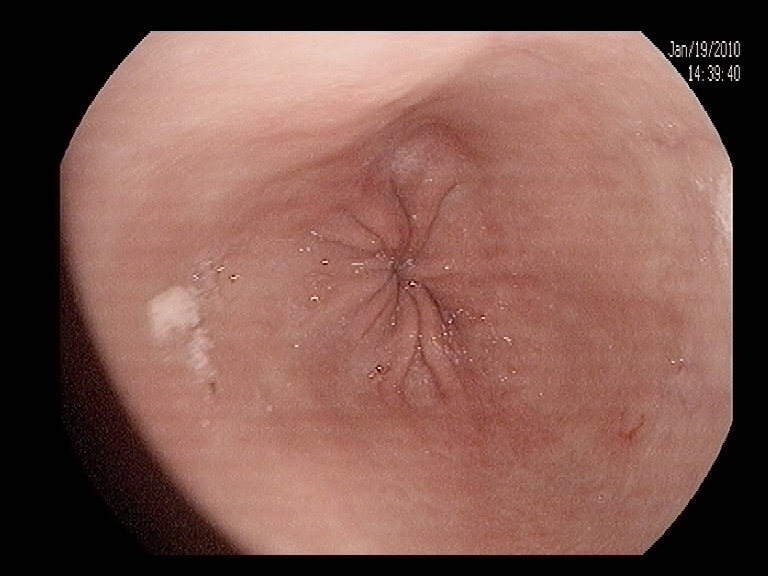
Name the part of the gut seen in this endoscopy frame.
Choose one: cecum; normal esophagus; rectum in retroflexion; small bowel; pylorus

pylorus